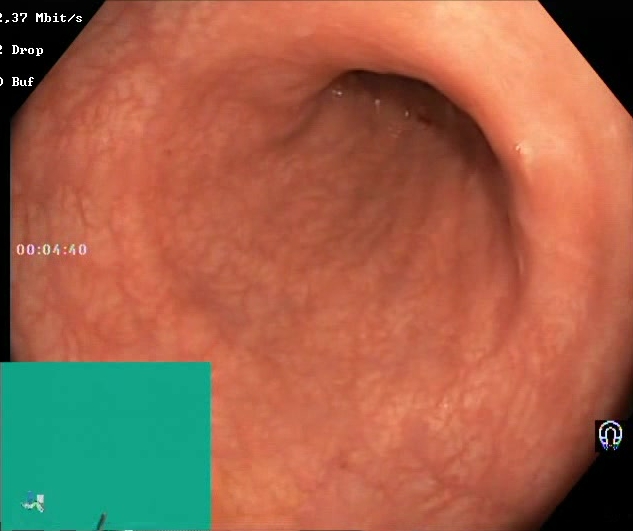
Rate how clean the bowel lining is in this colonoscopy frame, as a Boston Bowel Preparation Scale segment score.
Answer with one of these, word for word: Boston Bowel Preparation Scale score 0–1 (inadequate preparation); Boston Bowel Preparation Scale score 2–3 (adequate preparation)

Boston Bowel Preparation Scale score 2–3 (adequate preparation)